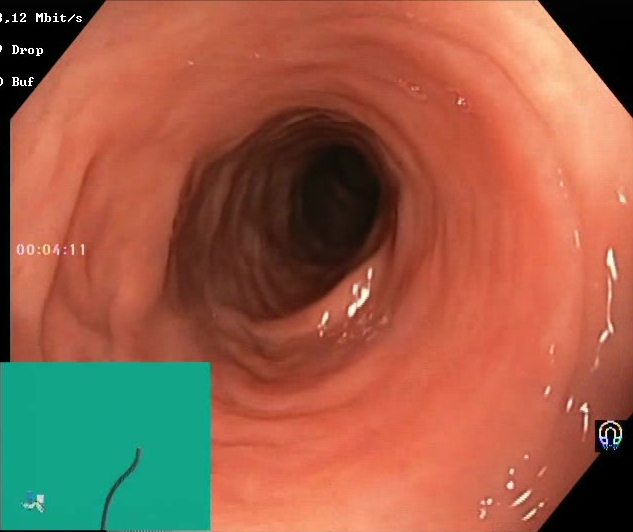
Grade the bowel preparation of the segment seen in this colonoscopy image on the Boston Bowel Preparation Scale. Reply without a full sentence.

Boston Bowel Preparation Scale score 2–3 (adequate preparation)